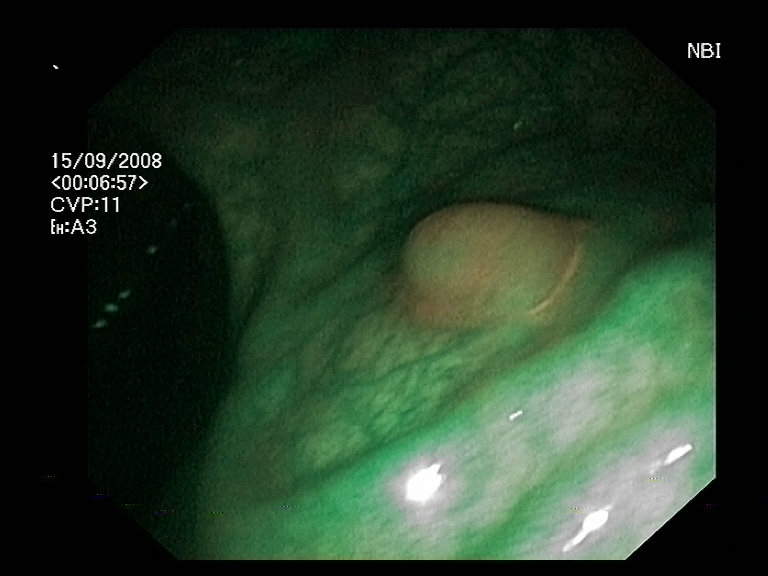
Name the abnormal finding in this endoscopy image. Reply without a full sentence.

colon polyp